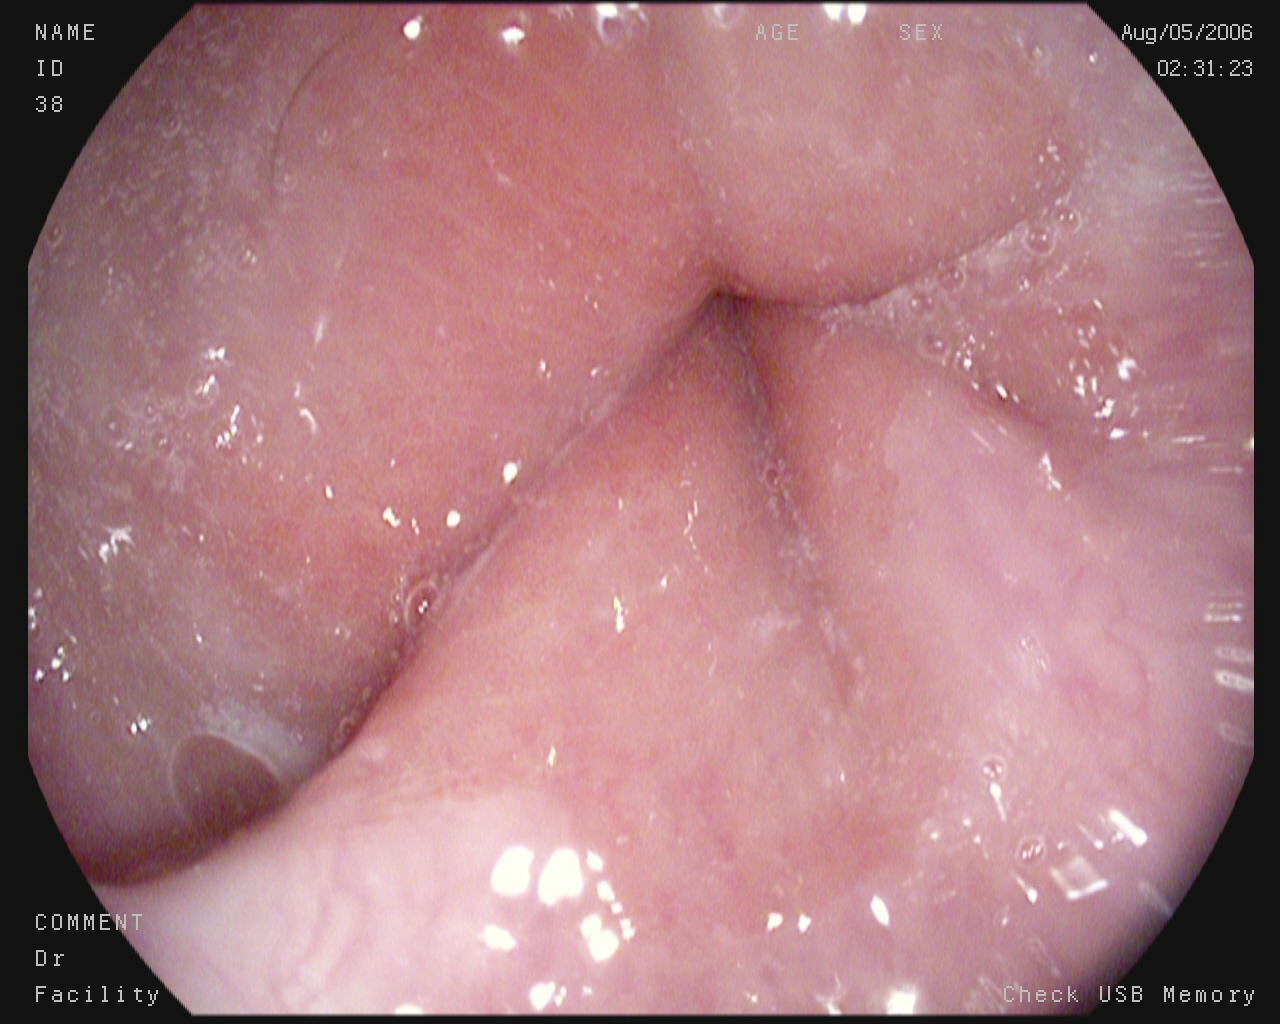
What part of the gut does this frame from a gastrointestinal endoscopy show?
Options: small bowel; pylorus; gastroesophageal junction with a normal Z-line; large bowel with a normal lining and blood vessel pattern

gastroesophageal junction with a normal Z-line